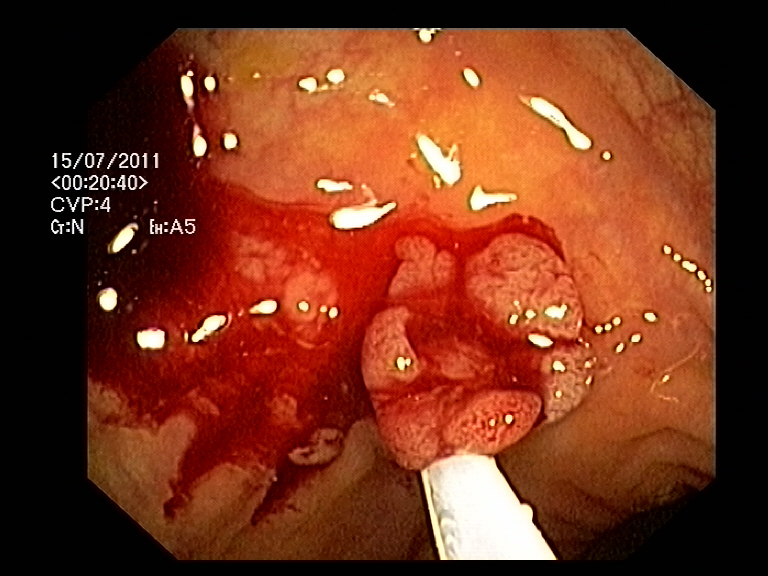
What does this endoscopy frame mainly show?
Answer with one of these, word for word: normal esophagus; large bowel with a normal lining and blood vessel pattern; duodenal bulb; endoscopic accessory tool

endoscopic accessory tool